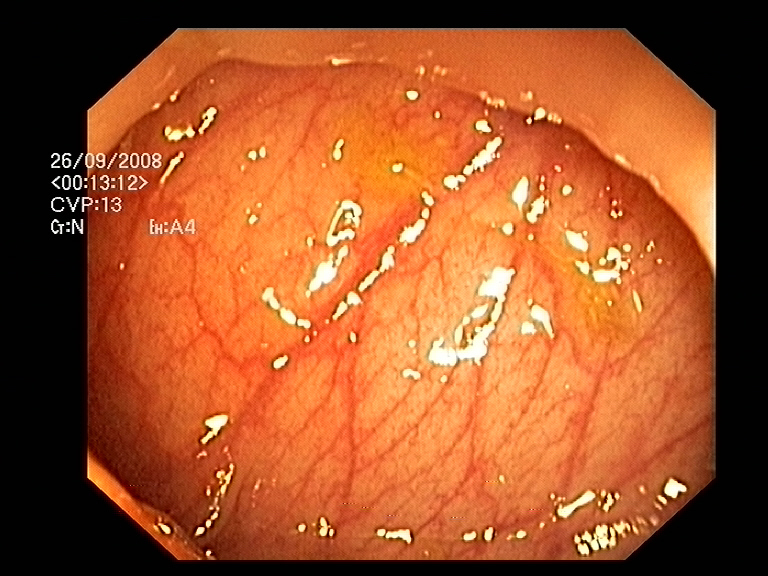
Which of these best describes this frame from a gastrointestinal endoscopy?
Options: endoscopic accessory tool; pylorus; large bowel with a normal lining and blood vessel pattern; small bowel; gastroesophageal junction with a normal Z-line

large bowel with a normal lining and blood vessel pattern